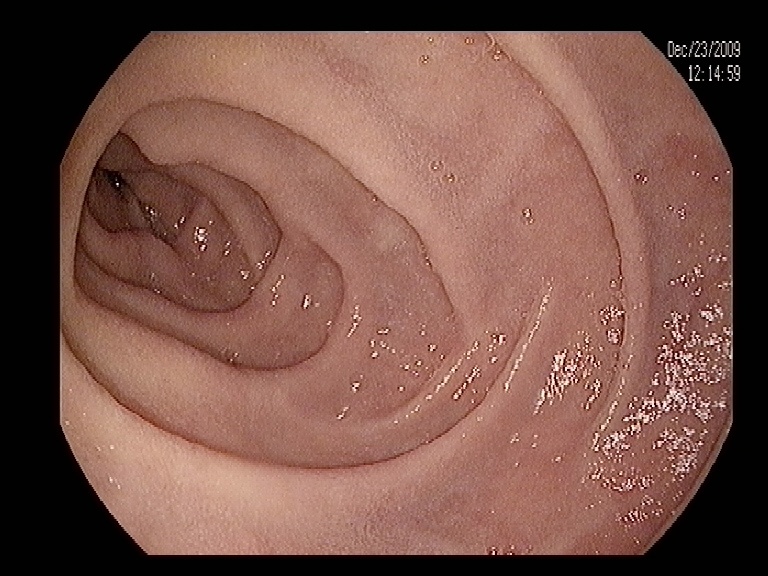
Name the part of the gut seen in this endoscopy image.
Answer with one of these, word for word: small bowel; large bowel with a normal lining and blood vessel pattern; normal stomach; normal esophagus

small bowel